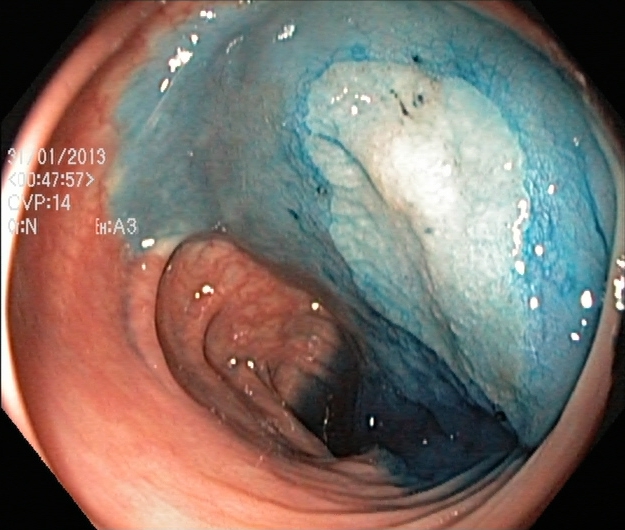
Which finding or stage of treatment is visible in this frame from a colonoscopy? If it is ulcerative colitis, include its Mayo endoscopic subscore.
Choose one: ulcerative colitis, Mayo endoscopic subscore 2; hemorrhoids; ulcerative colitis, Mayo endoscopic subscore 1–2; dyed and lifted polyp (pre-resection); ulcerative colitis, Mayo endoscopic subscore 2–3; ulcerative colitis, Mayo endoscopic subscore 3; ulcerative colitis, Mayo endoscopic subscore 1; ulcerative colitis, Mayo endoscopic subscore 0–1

dyed and lifted polyp (pre-resection)